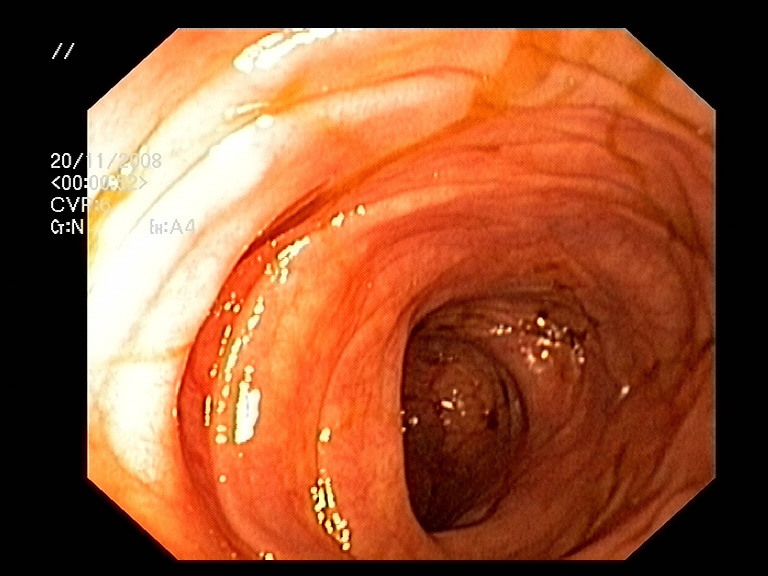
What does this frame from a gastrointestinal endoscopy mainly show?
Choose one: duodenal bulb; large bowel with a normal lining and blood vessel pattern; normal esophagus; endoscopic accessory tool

large bowel with a normal lining and blood vessel pattern